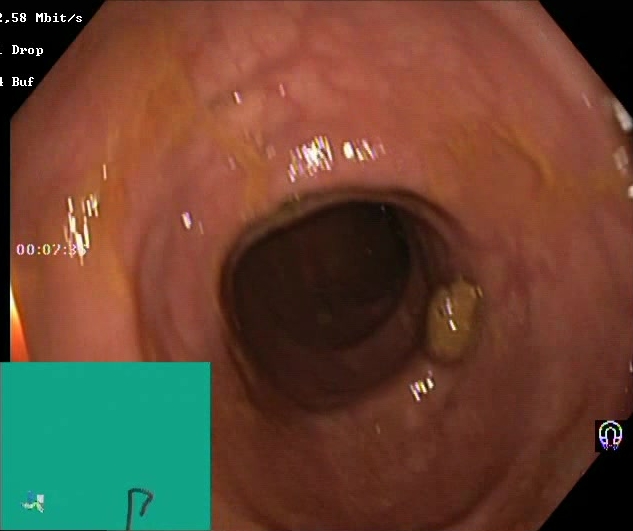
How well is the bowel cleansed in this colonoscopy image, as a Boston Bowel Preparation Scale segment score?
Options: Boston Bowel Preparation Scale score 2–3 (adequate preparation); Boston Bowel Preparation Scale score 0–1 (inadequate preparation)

Boston Bowel Preparation Scale score 2–3 (adequate preparation)